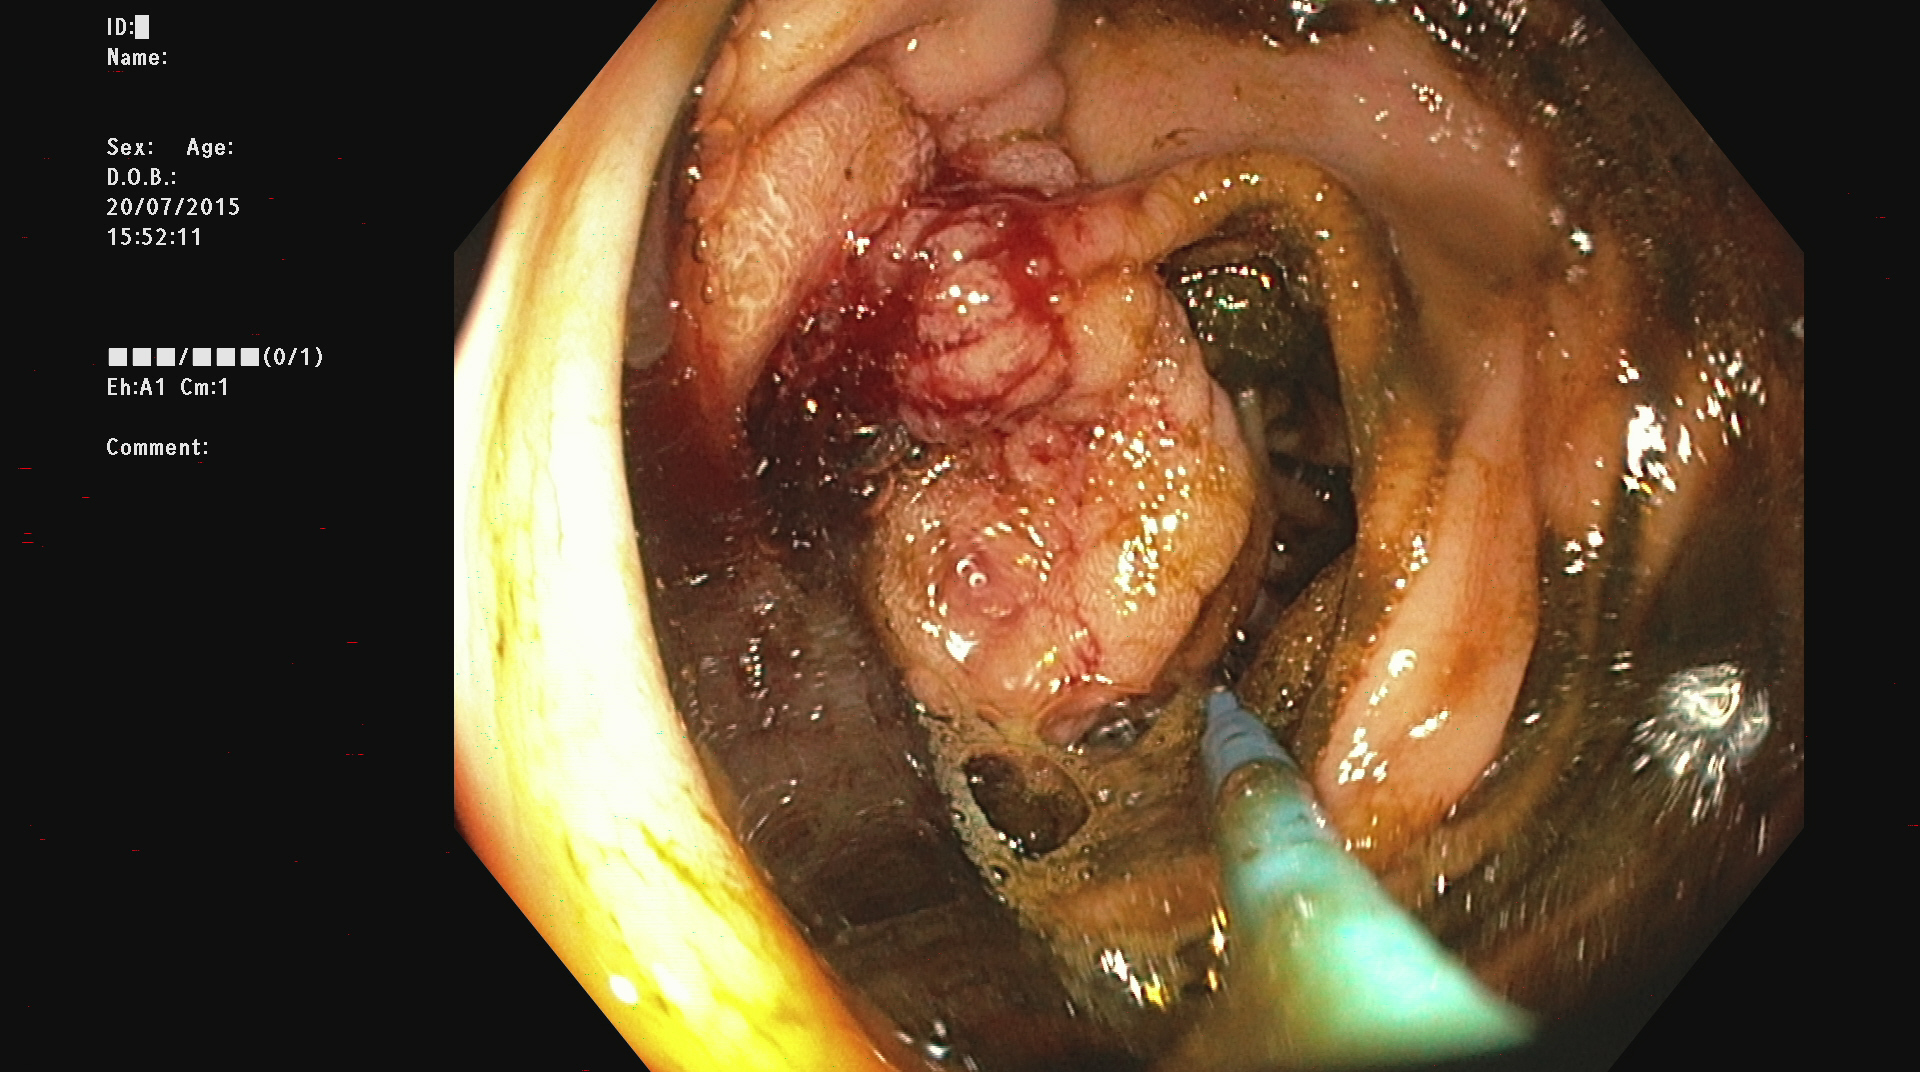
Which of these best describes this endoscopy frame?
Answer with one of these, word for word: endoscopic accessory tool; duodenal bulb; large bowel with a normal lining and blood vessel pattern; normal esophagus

endoscopic accessory tool